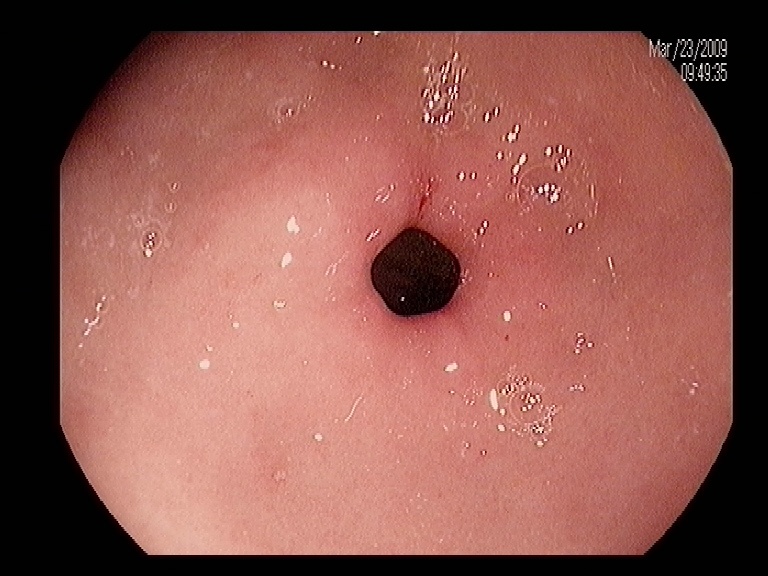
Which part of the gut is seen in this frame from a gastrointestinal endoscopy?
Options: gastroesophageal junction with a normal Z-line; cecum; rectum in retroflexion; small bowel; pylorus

pylorus